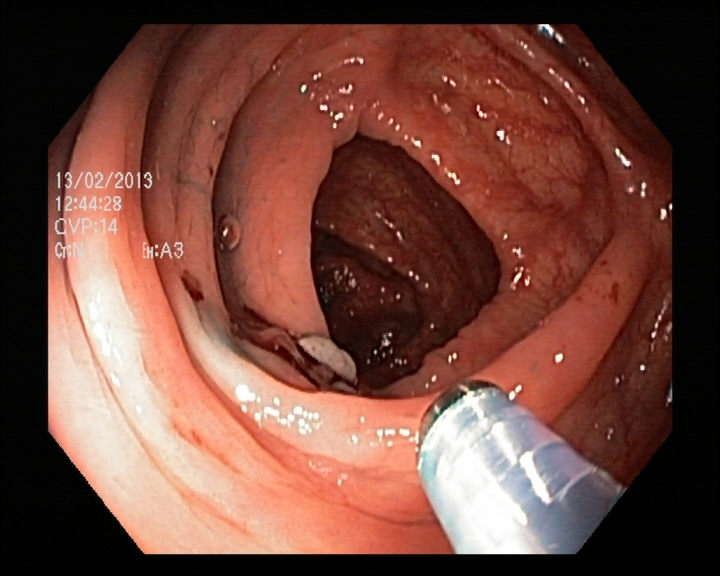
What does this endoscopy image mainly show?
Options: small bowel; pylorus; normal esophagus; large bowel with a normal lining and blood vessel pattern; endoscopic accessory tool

endoscopic accessory tool